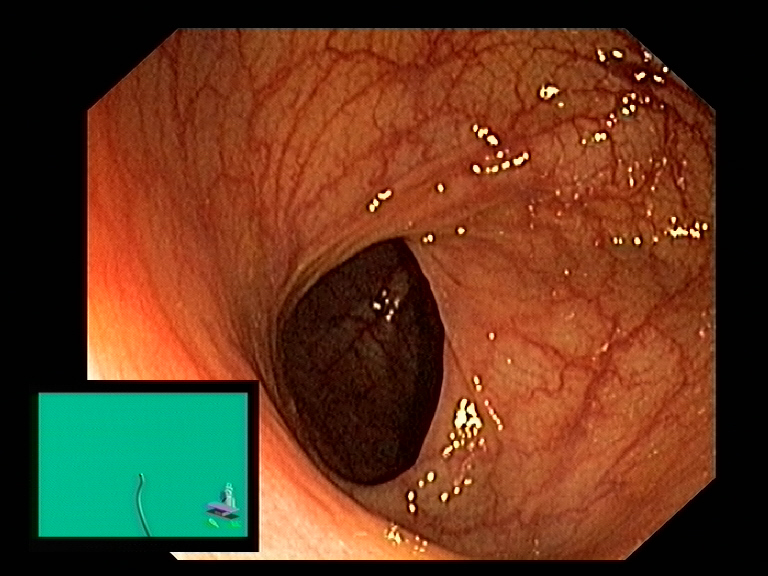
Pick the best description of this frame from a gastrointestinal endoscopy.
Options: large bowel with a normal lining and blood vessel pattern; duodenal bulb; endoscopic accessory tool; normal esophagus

large bowel with a normal lining and blood vessel pattern